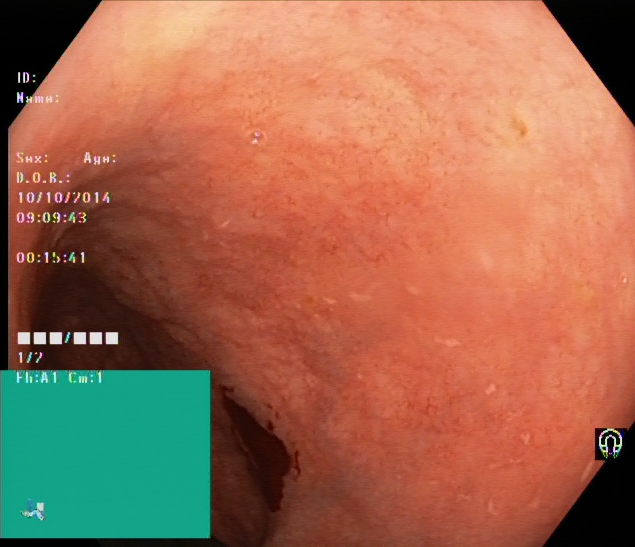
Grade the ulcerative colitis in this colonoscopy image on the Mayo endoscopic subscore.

ulcerative colitis, Mayo endoscopic subscore 2